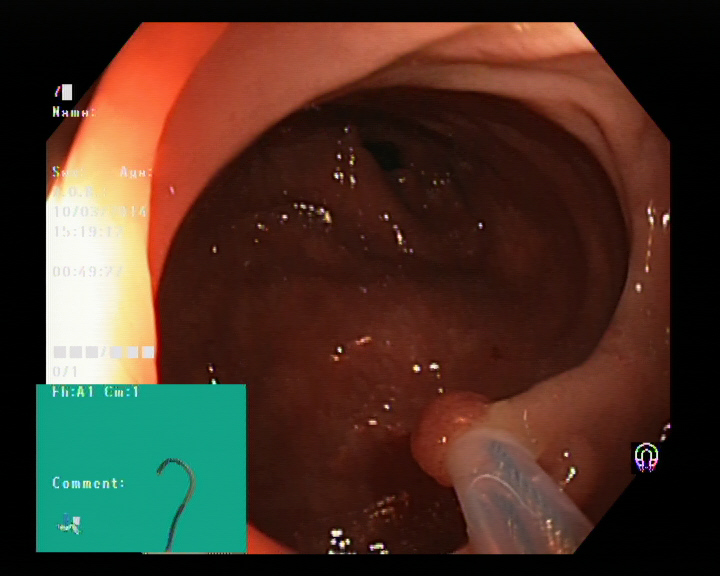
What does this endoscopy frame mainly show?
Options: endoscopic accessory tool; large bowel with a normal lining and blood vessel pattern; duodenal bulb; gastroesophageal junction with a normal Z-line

endoscopic accessory tool